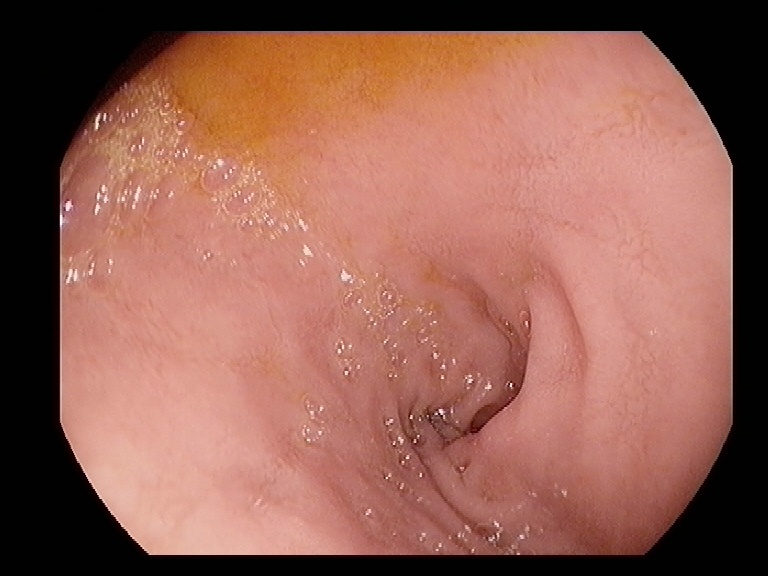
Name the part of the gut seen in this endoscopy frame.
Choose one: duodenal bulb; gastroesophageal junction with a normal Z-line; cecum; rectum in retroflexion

duodenal bulb